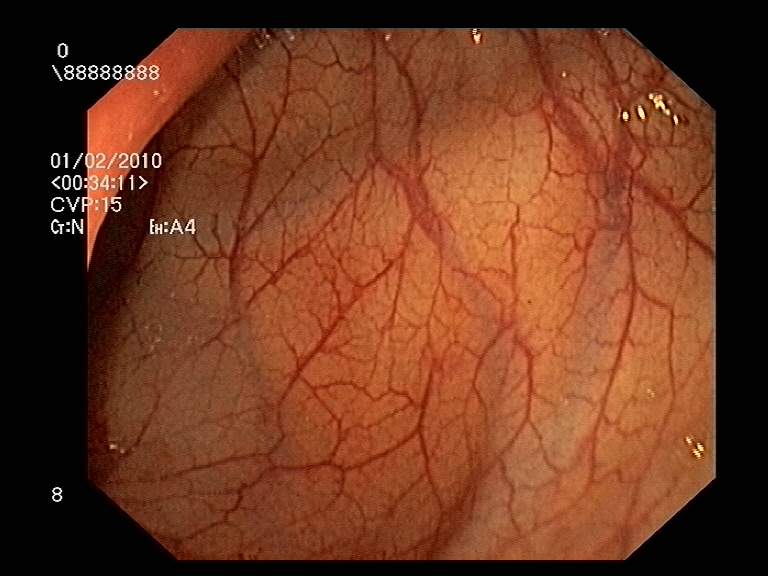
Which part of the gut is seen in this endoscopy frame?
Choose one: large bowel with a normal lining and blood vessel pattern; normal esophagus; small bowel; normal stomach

large bowel with a normal lining and blood vessel pattern